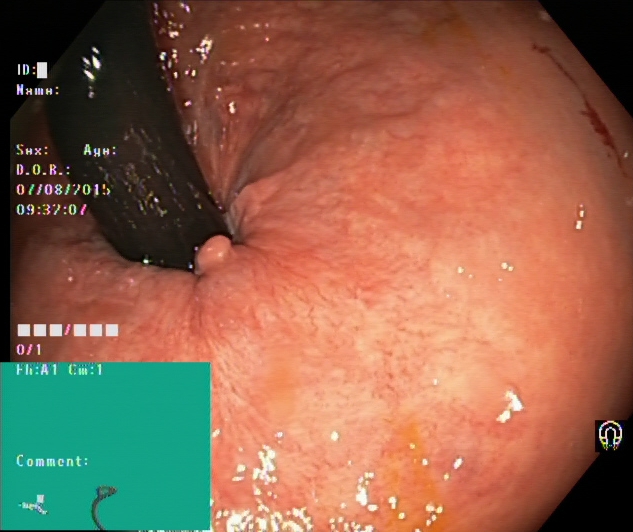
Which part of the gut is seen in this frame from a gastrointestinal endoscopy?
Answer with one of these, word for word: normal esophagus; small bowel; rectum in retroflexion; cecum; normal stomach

rectum in retroflexion